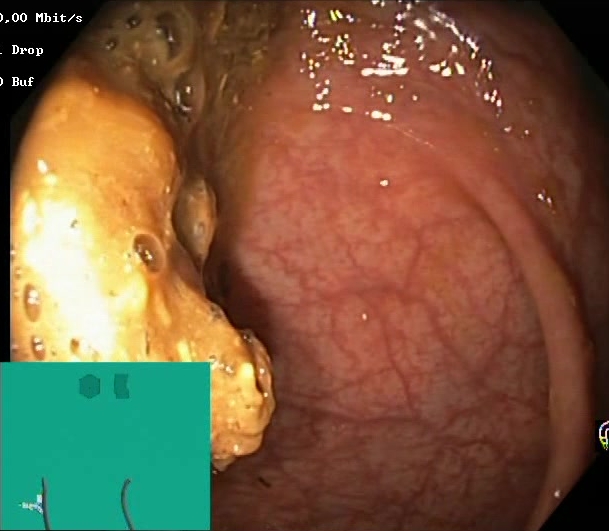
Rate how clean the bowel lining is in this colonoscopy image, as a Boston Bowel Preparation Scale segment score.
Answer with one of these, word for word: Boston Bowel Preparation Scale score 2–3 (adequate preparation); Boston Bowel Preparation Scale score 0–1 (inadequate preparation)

Boston Bowel Preparation Scale score 0–1 (inadequate preparation)